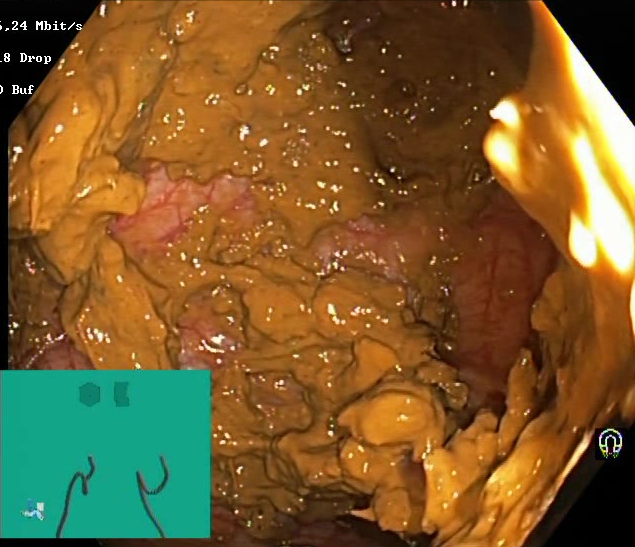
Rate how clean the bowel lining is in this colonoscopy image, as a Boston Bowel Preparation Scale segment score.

Boston Bowel Preparation Scale score 0–1 (inadequate preparation)